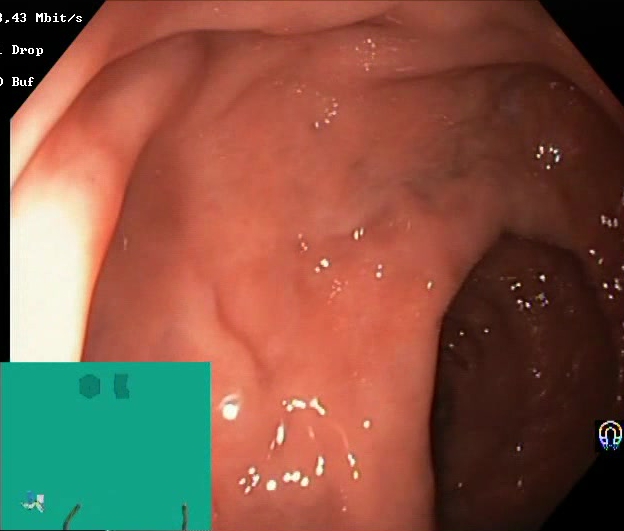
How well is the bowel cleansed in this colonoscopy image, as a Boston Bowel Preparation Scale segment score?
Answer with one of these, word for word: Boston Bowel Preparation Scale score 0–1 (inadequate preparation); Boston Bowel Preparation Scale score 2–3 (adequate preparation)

Boston Bowel Preparation Scale score 2–3 (adequate preparation)